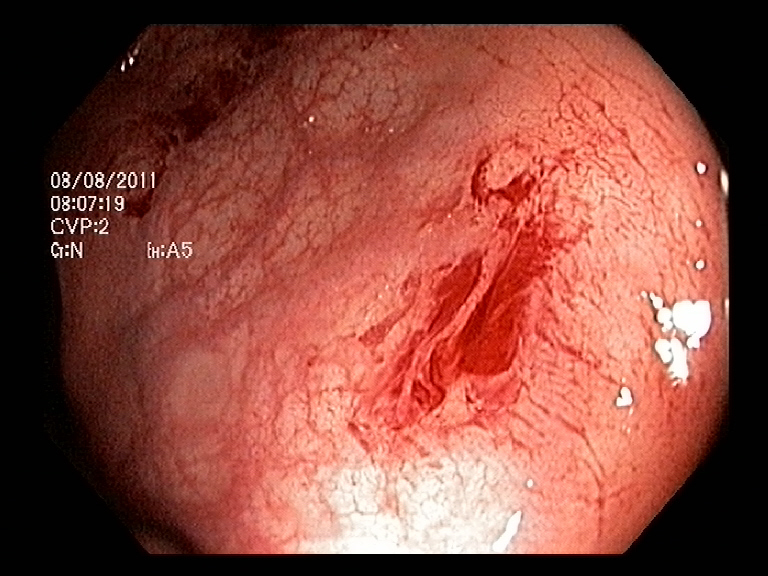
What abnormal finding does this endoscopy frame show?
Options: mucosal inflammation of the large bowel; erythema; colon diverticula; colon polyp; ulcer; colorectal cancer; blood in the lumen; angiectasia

blood in the lumen